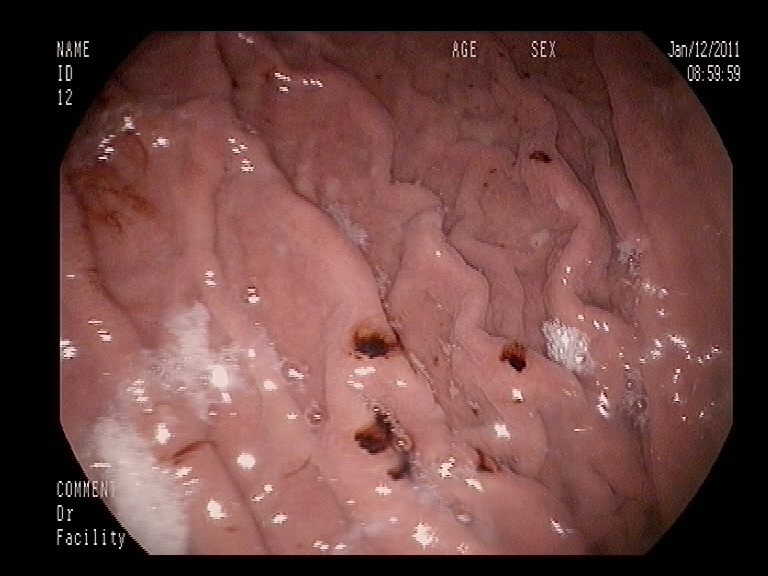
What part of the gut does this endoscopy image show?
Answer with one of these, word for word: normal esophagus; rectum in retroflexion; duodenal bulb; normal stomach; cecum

normal stomach